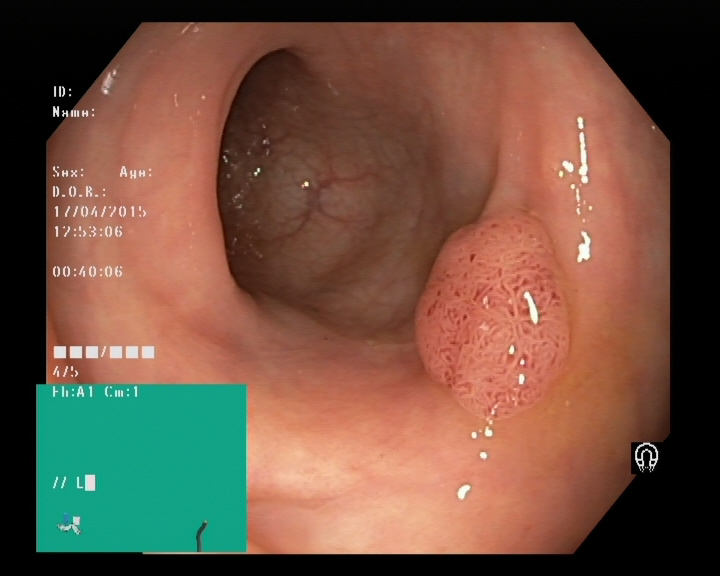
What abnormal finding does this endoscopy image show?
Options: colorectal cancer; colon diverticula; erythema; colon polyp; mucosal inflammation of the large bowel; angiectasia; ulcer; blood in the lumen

colon polyp